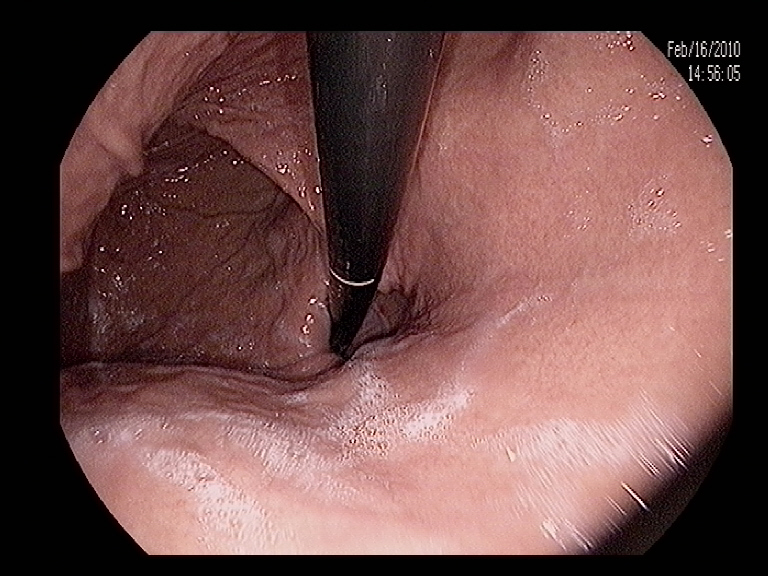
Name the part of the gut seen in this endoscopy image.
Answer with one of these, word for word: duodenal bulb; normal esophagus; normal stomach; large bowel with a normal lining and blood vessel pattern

normal stomach